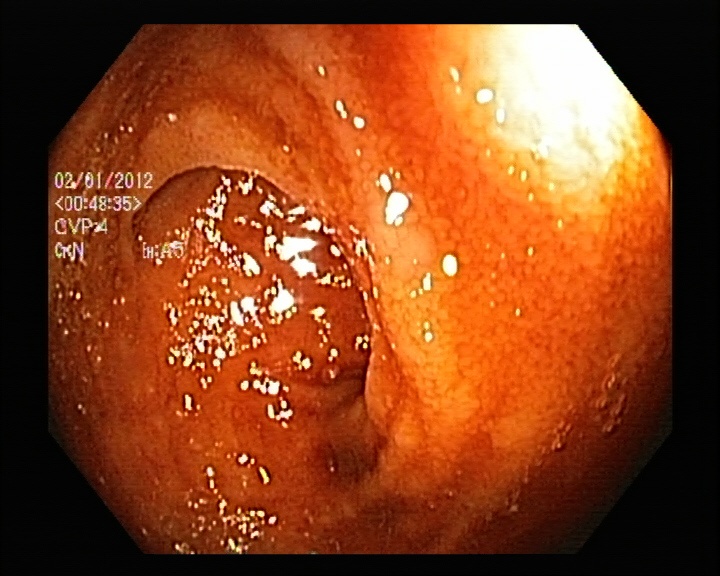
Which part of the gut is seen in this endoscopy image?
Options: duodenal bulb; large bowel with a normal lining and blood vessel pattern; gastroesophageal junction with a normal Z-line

large bowel with a normal lining and blood vessel pattern